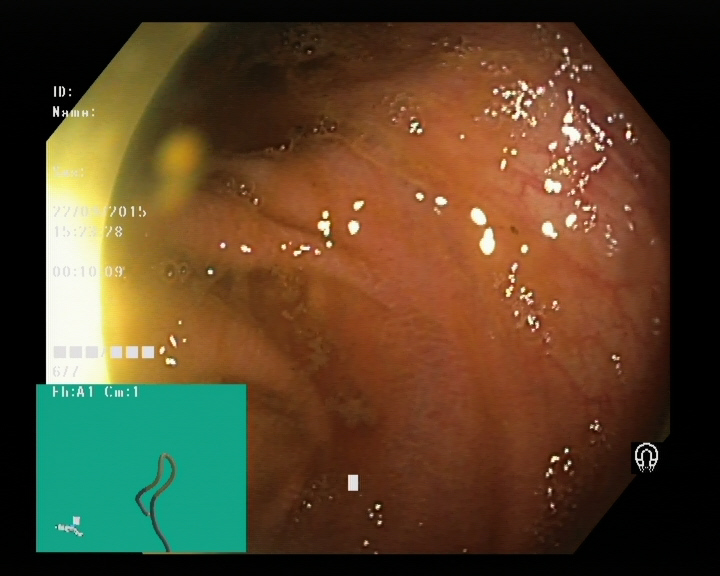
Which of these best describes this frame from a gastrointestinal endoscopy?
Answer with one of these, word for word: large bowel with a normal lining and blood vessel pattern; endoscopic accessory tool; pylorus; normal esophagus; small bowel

large bowel with a normal lining and blood vessel pattern